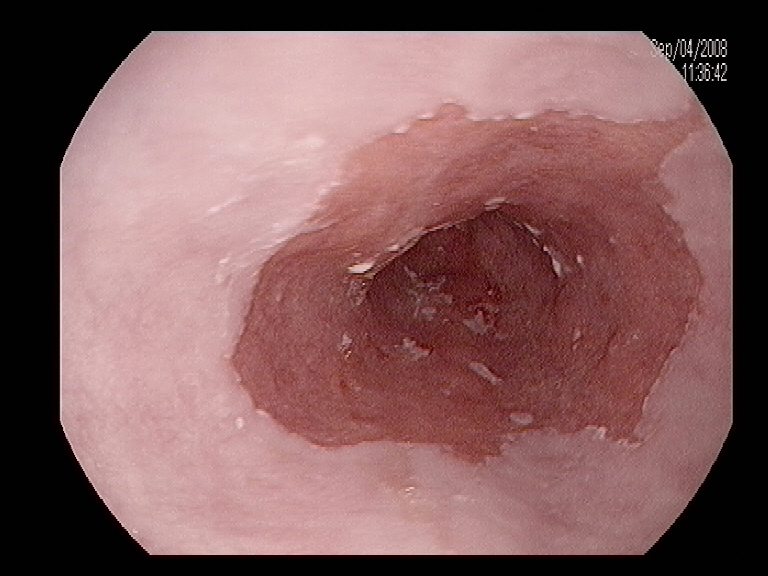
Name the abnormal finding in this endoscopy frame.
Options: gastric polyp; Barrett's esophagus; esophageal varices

Barrett's esophagus